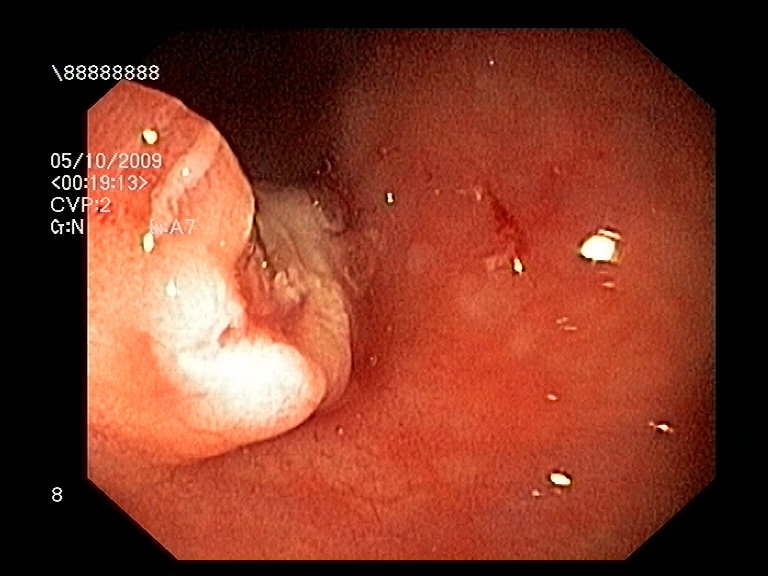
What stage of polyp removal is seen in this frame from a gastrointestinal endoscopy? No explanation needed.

undyed resection margin (post-polypectomy)